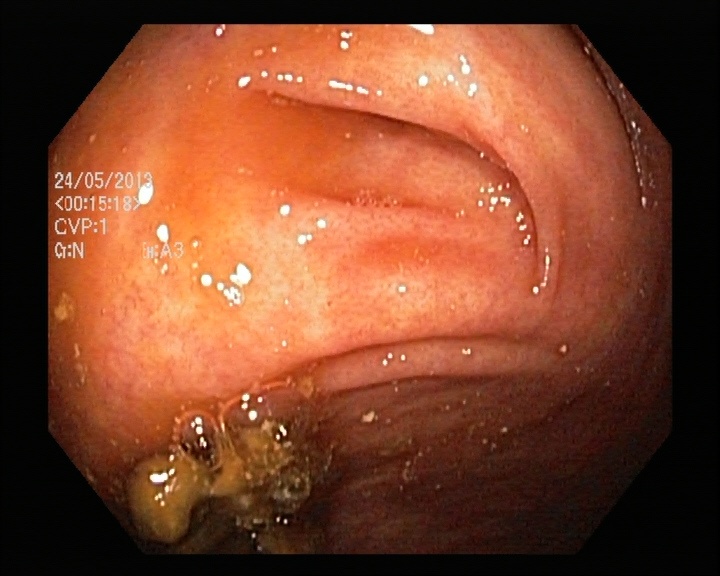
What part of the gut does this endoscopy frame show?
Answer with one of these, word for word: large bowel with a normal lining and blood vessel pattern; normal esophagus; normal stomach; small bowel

large bowel with a normal lining and blood vessel pattern